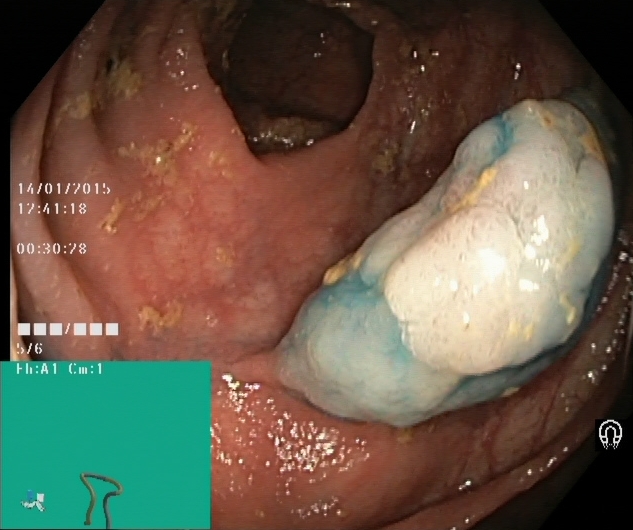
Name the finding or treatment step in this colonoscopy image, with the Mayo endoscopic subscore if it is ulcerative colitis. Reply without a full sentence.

dyed and lifted polyp (pre-resection)